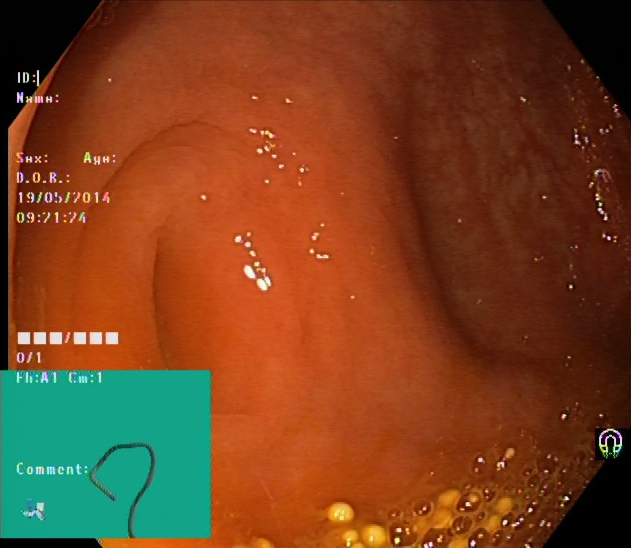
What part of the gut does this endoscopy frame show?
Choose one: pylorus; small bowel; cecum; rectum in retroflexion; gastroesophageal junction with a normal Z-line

cecum